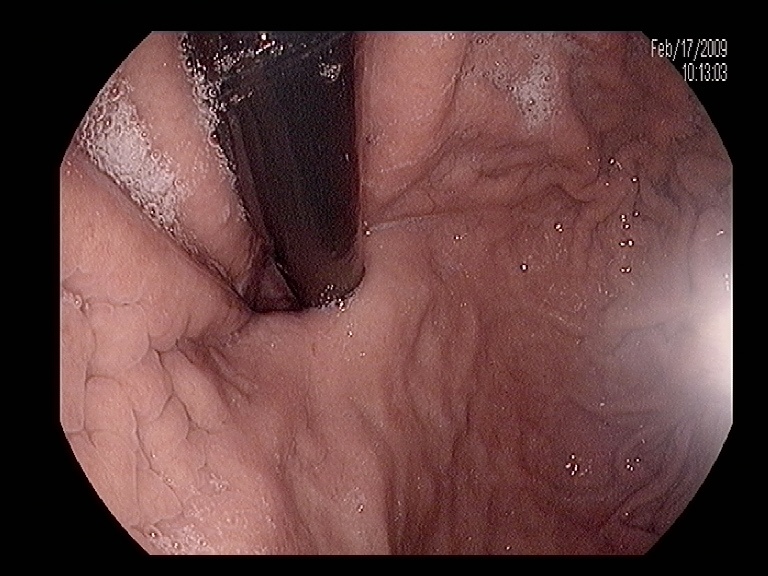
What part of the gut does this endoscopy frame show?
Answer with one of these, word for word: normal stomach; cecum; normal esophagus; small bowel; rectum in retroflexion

normal stomach